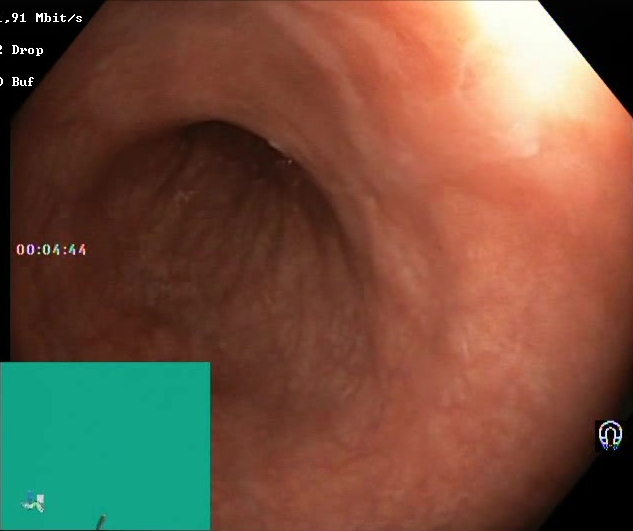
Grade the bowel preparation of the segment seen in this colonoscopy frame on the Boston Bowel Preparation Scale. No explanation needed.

Boston Bowel Preparation Scale score 2–3 (adequate preparation)